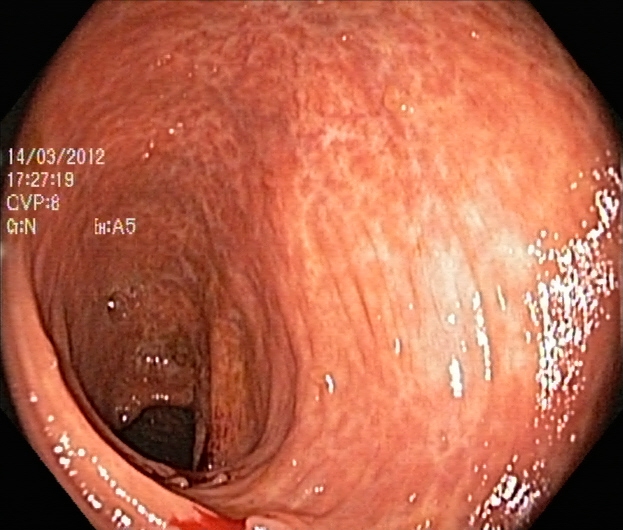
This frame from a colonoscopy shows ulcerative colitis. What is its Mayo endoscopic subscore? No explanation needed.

ulcerative colitis, Mayo endoscopic subscore 2